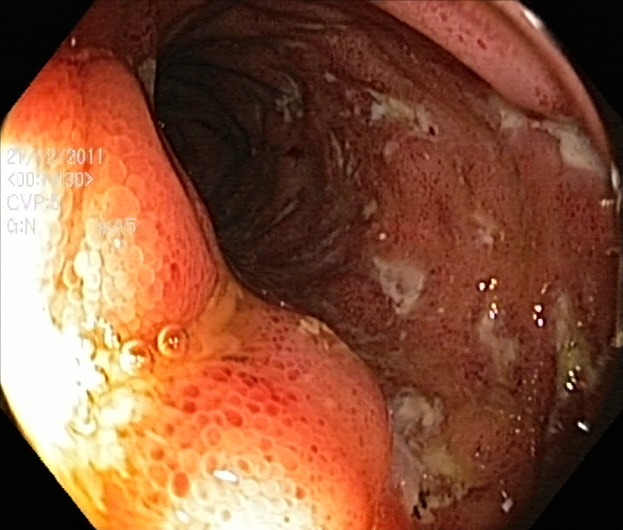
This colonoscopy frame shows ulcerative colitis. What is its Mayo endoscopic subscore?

ulcerative colitis, Mayo endoscopic subscore 3